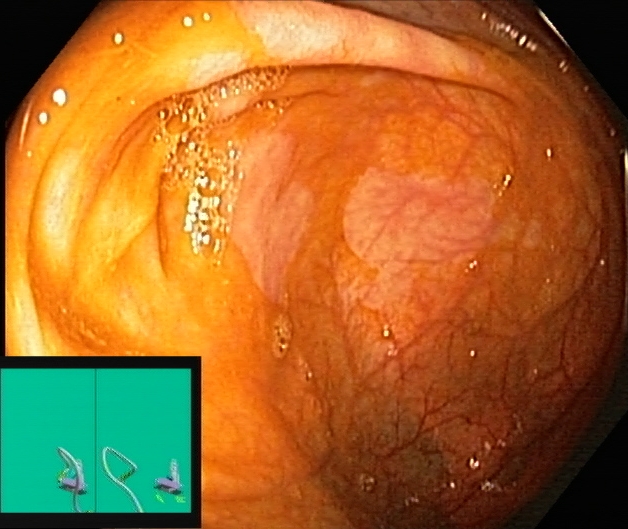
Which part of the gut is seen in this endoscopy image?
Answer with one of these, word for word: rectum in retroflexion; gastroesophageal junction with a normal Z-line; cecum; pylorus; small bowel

cecum